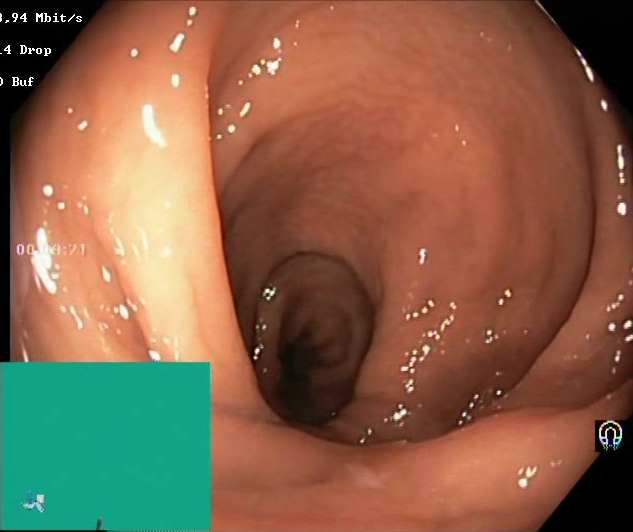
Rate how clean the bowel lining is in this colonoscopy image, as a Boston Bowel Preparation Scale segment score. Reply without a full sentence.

Boston Bowel Preparation Scale score 2–3 (adequate preparation)